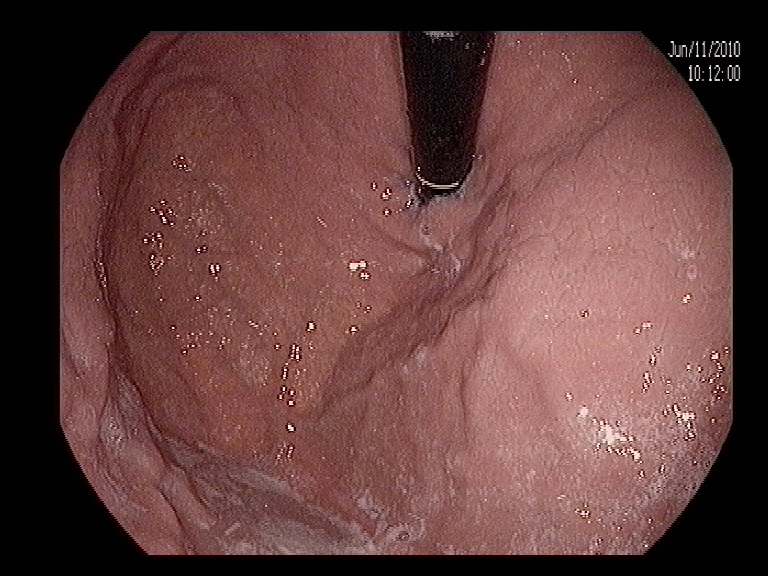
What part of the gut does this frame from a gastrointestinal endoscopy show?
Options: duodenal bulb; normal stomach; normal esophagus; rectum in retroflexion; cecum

normal stomach